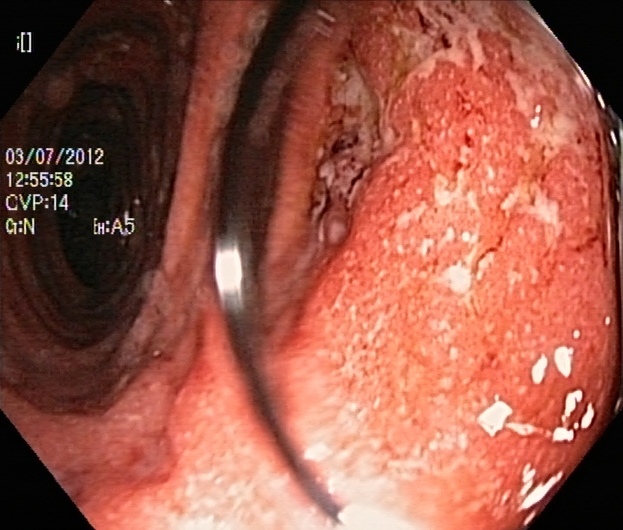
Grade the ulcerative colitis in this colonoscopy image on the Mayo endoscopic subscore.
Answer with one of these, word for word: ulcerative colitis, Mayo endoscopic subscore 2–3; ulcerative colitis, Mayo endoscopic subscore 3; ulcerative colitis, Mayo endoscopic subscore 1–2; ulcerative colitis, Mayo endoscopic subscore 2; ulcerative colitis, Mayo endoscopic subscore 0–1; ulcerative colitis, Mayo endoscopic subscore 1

ulcerative colitis, Mayo endoscopic subscore 2